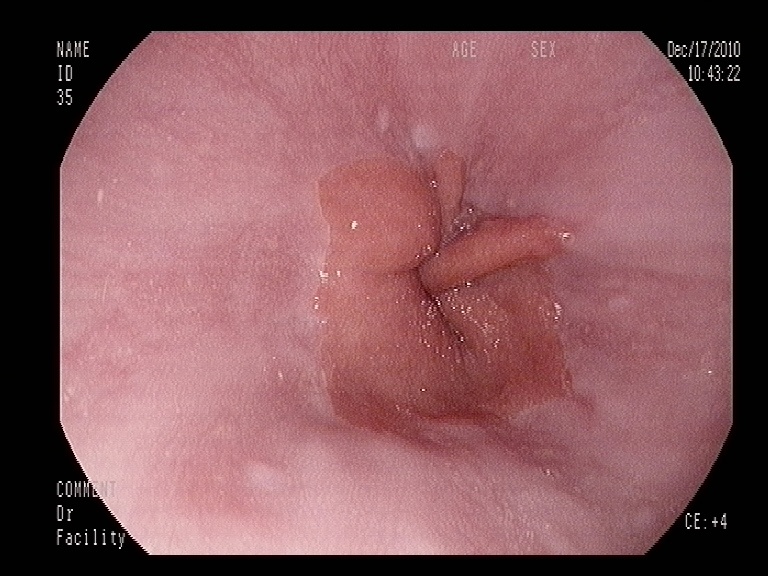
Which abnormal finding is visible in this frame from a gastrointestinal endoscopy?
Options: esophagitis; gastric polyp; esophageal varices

esophagitis